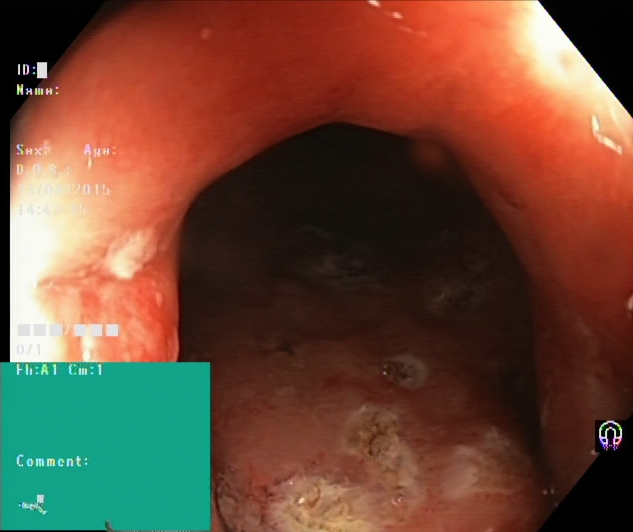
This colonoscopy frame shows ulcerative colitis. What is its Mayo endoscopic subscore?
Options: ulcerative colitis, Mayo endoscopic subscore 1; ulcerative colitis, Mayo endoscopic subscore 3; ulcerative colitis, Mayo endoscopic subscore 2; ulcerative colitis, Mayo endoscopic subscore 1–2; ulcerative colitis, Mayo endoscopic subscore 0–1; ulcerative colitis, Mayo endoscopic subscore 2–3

ulcerative colitis, Mayo endoscopic subscore 3